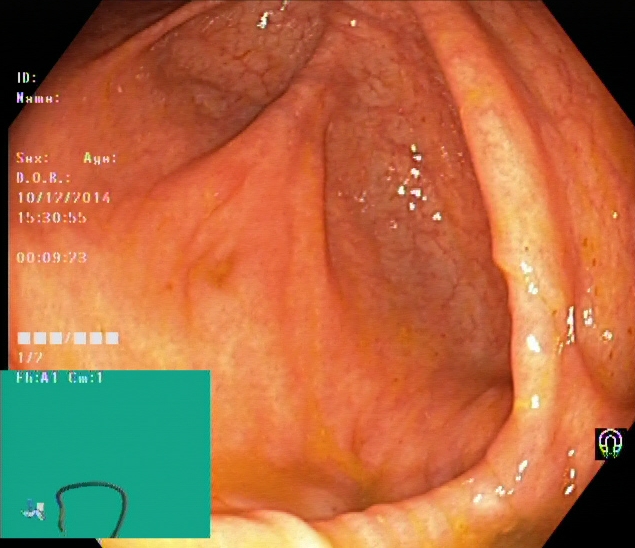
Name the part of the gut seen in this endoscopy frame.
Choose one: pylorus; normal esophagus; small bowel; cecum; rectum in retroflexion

cecum